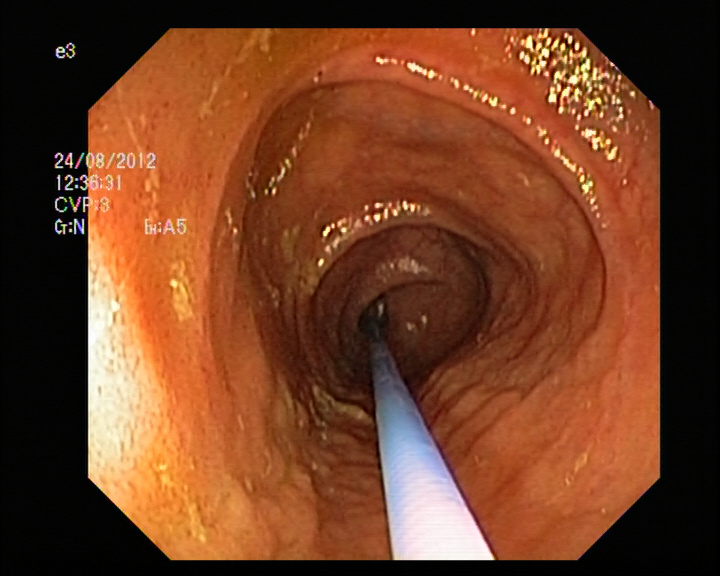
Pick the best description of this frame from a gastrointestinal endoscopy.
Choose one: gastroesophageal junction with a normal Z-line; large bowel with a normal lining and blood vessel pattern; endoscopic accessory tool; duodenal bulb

endoscopic accessory tool